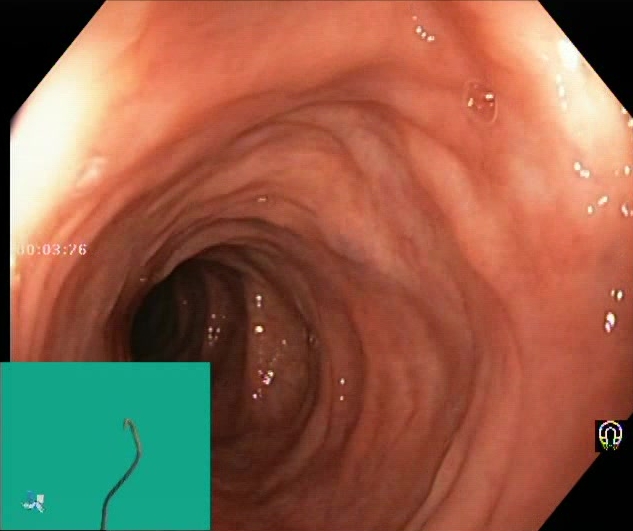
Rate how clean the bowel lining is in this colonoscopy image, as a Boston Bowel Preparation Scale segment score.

Boston Bowel Preparation Scale score 2–3 (adequate preparation)